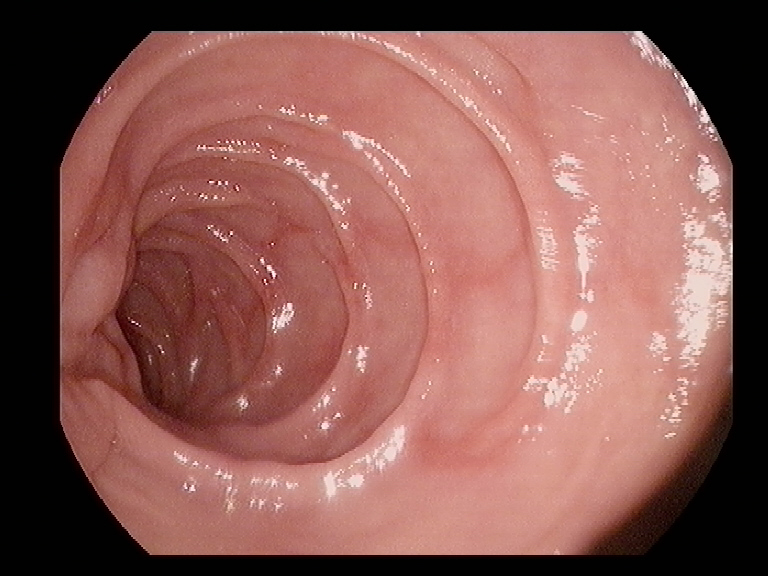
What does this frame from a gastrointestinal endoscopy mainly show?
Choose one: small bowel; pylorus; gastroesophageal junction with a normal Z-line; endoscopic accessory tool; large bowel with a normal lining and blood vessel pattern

small bowel